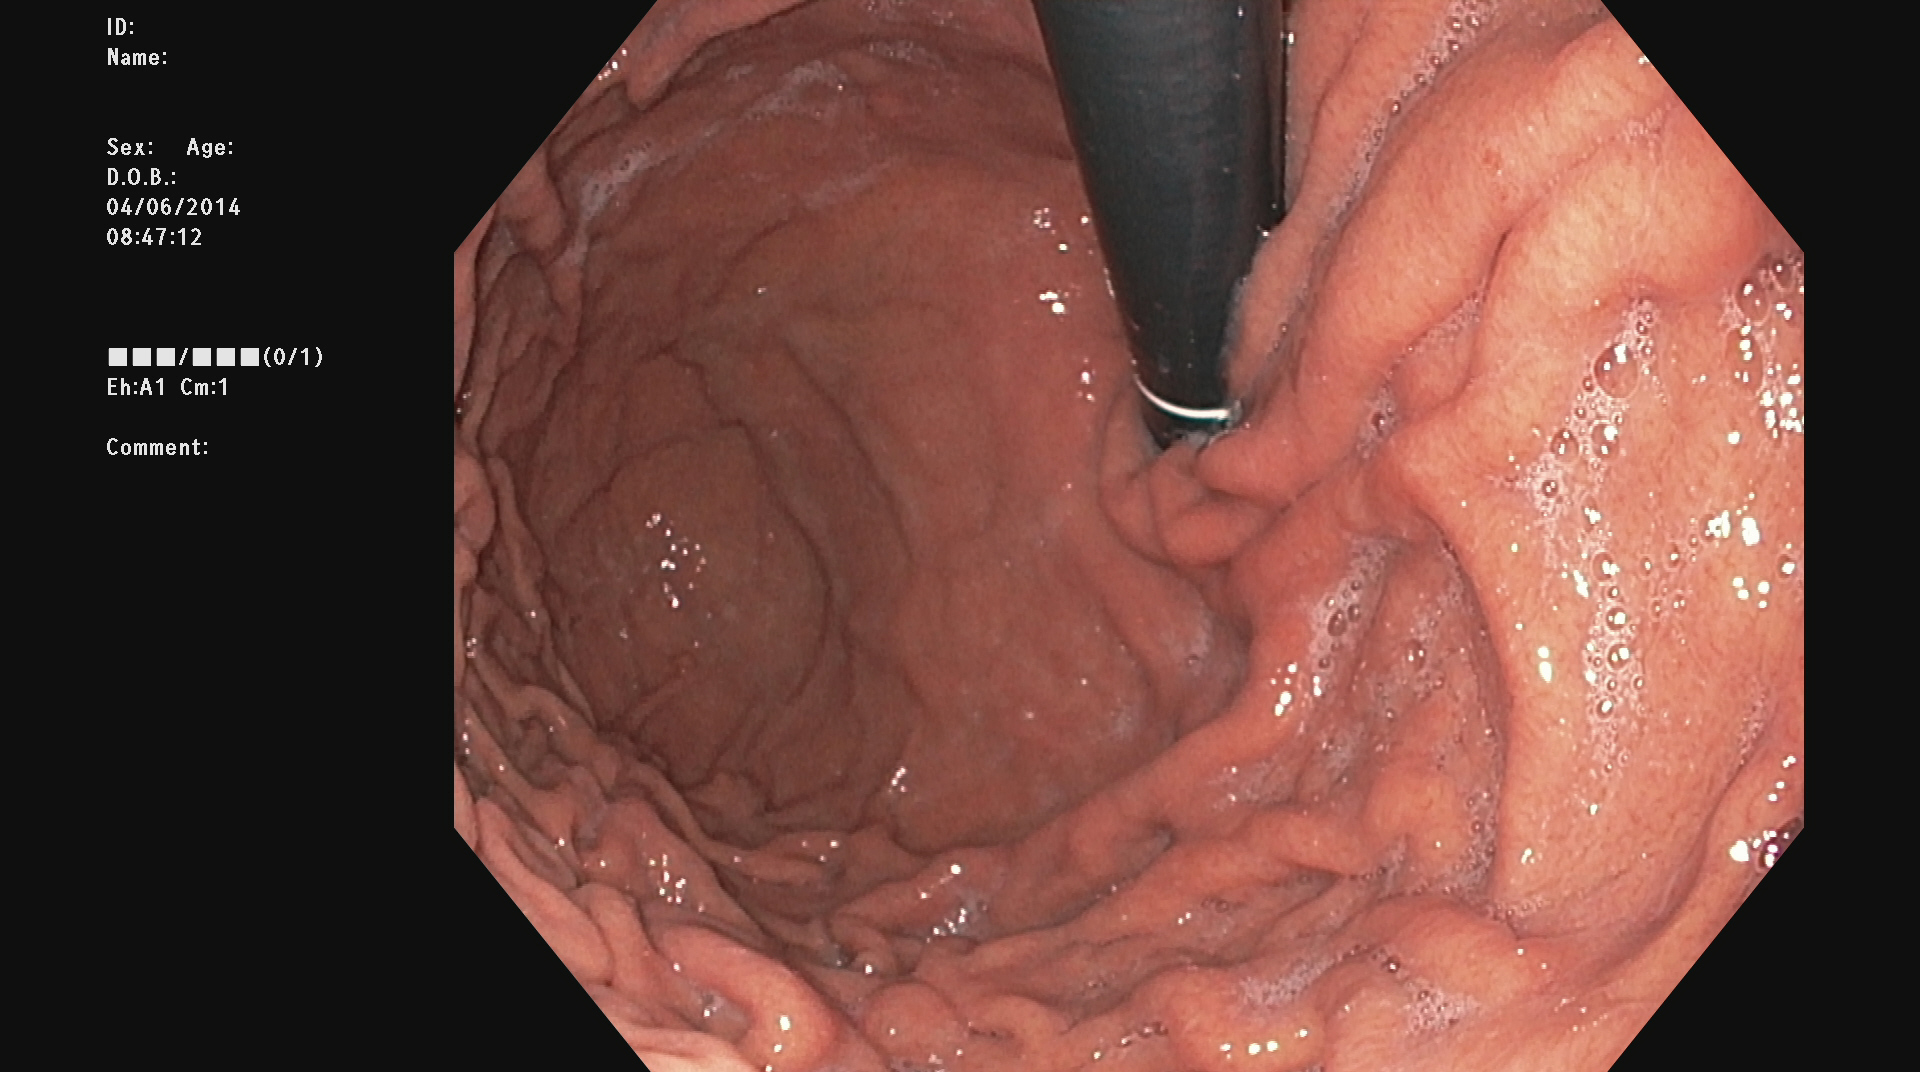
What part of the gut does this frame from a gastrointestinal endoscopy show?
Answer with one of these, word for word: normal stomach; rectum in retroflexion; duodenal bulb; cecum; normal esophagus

normal stomach